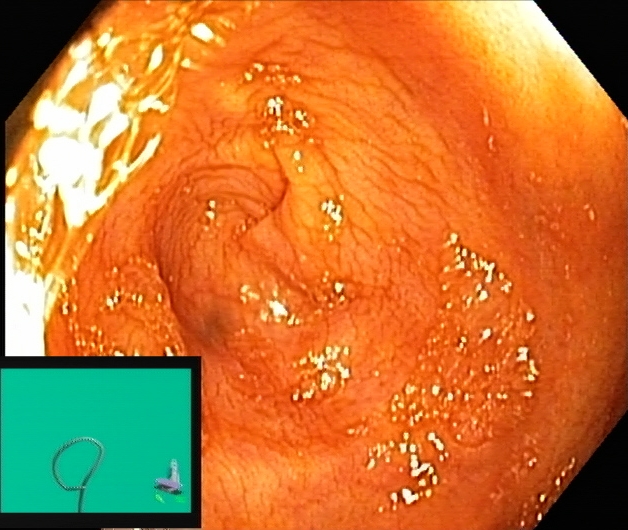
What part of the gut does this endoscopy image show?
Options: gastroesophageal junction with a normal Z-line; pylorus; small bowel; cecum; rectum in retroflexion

cecum